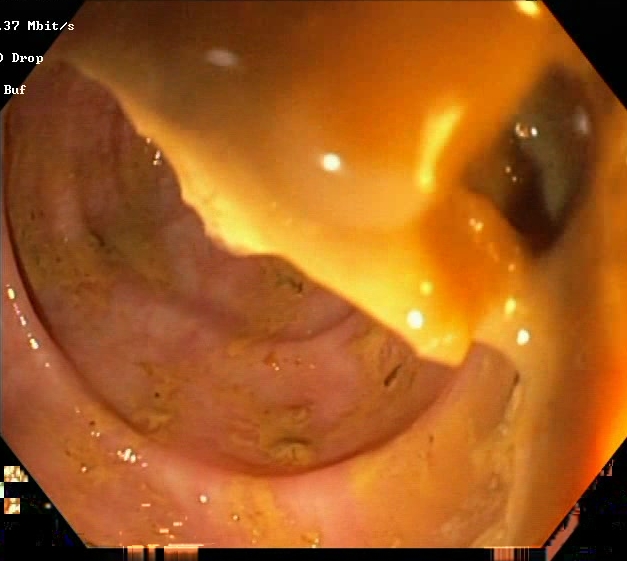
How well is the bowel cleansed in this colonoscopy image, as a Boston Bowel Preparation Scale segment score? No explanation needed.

Boston Bowel Preparation Scale score 0–1 (inadequate preparation)